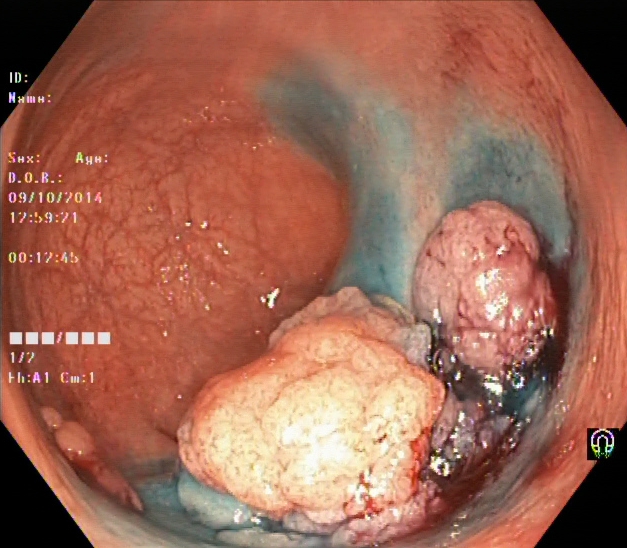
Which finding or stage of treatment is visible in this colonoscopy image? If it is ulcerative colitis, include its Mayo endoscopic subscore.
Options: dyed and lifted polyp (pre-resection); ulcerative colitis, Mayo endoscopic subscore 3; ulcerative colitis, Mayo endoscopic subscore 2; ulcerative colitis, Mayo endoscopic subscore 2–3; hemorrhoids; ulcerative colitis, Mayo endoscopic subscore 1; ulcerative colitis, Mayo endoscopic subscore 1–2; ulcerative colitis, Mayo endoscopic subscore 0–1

dyed and lifted polyp (pre-resection)